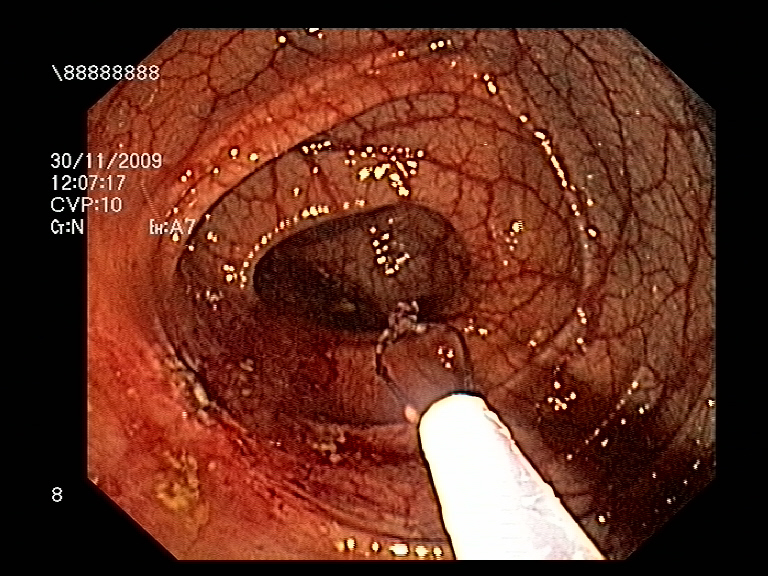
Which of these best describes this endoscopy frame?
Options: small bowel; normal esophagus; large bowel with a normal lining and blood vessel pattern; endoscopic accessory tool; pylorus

endoscopic accessory tool